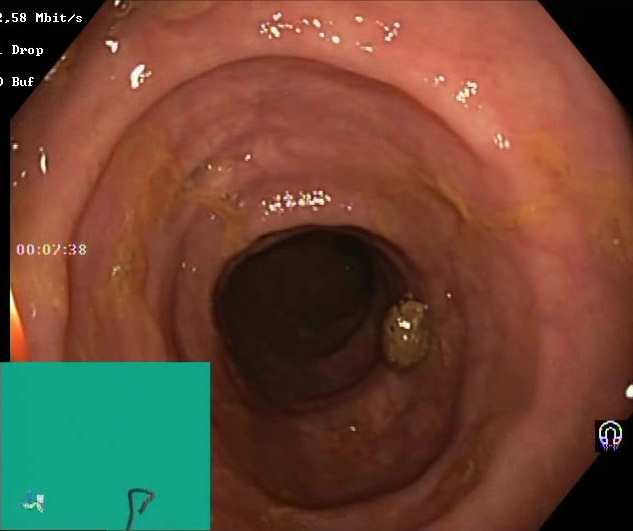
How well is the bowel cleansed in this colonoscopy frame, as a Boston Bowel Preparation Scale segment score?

Boston Bowel Preparation Scale score 2–3 (adequate preparation)